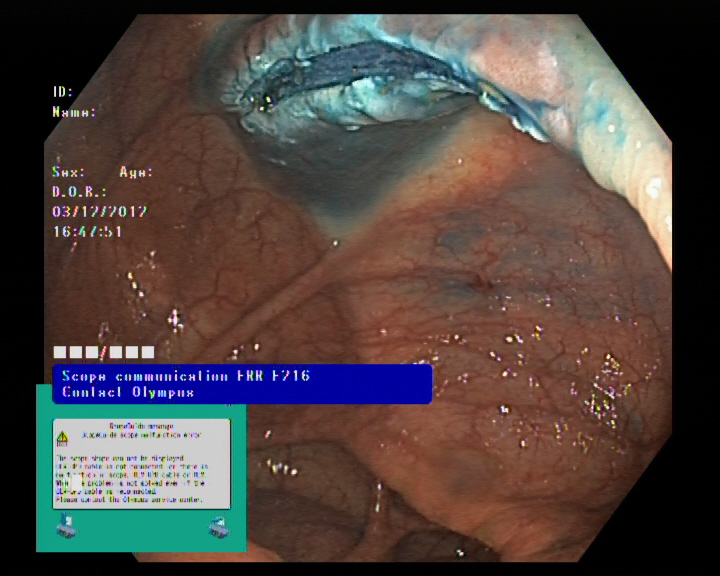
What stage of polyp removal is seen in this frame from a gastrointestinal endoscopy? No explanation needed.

dyed resection margin (post-polypectomy)